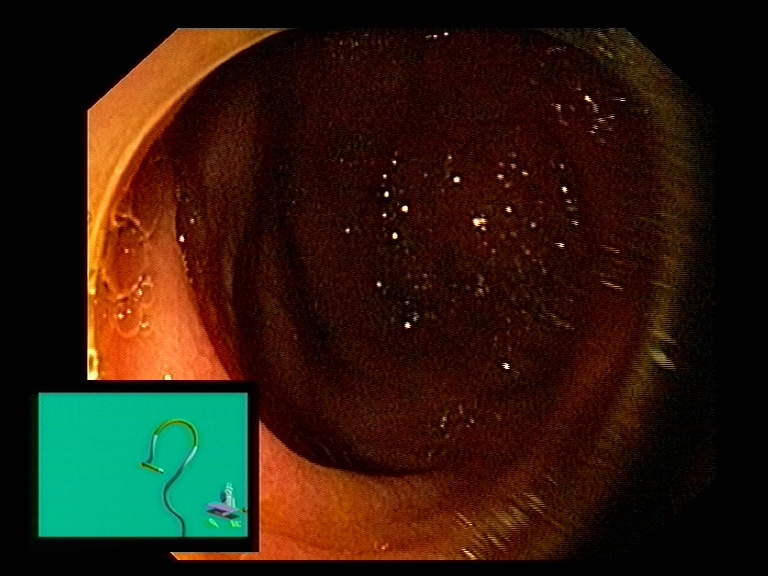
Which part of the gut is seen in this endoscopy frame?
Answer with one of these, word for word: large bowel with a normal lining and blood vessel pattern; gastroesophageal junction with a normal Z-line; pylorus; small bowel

large bowel with a normal lining and blood vessel pattern